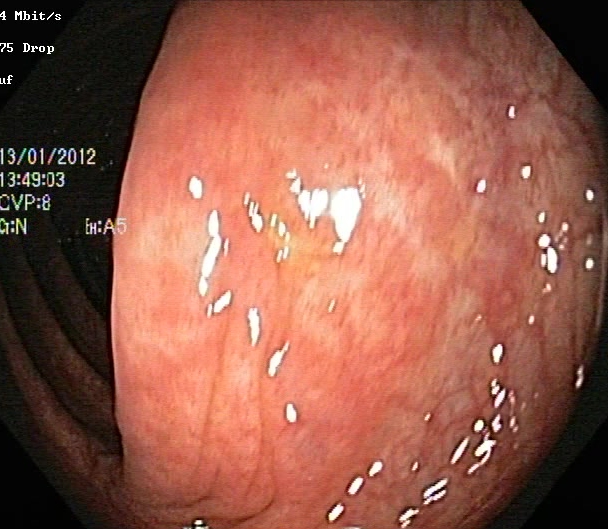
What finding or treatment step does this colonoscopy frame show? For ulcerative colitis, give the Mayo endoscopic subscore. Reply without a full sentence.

ulcerative colitis, Mayo endoscopic subscore 1